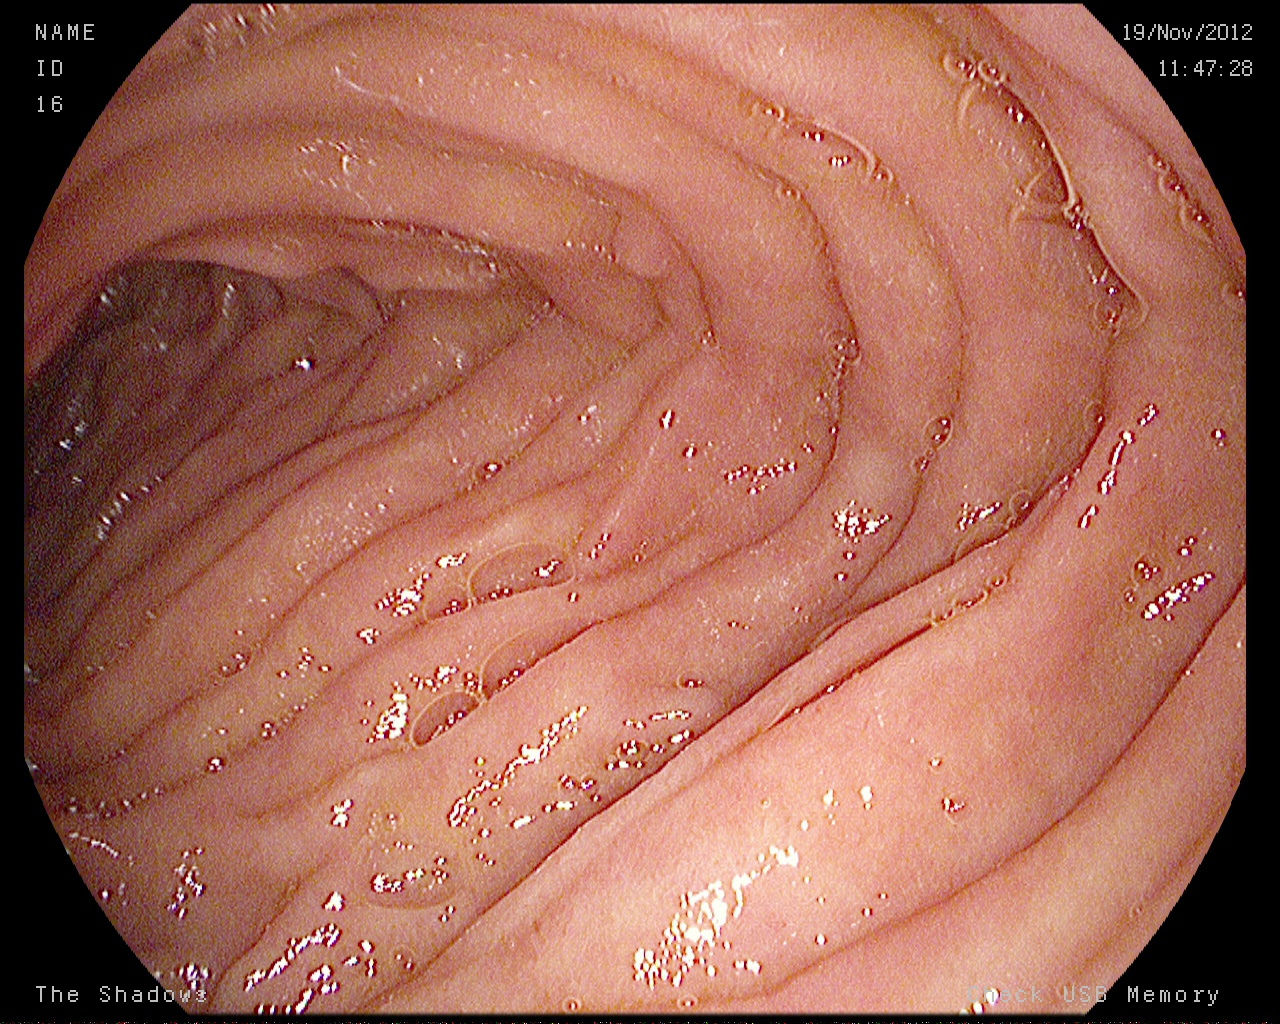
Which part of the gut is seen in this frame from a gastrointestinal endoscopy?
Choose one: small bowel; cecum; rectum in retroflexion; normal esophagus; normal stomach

small bowel